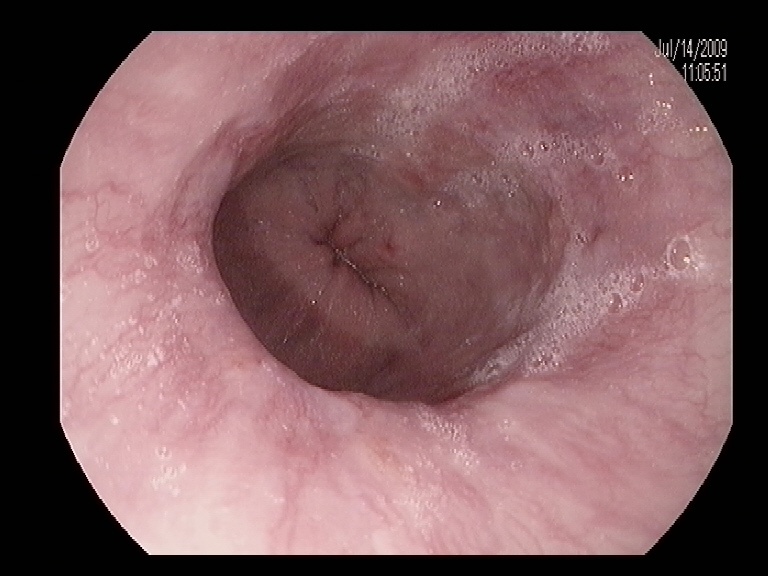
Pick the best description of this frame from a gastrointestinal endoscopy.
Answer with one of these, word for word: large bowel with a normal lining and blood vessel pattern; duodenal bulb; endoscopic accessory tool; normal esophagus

normal esophagus